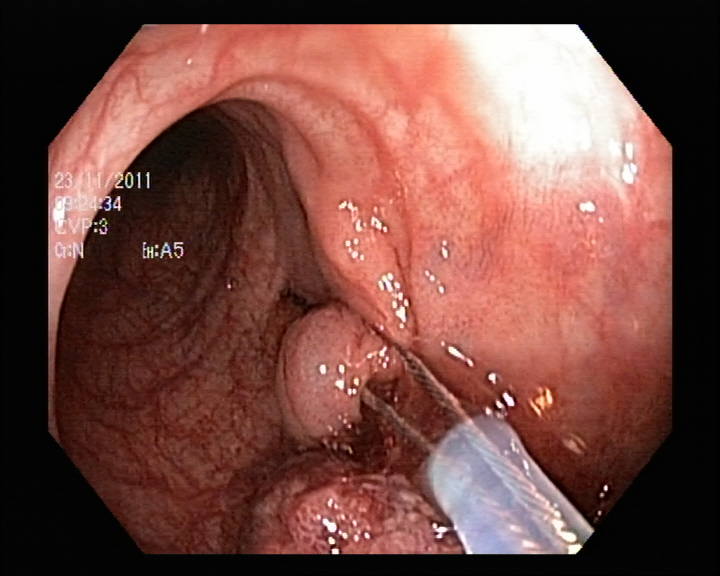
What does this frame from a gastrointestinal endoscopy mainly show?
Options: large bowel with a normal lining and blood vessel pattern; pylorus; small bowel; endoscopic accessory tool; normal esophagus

endoscopic accessory tool